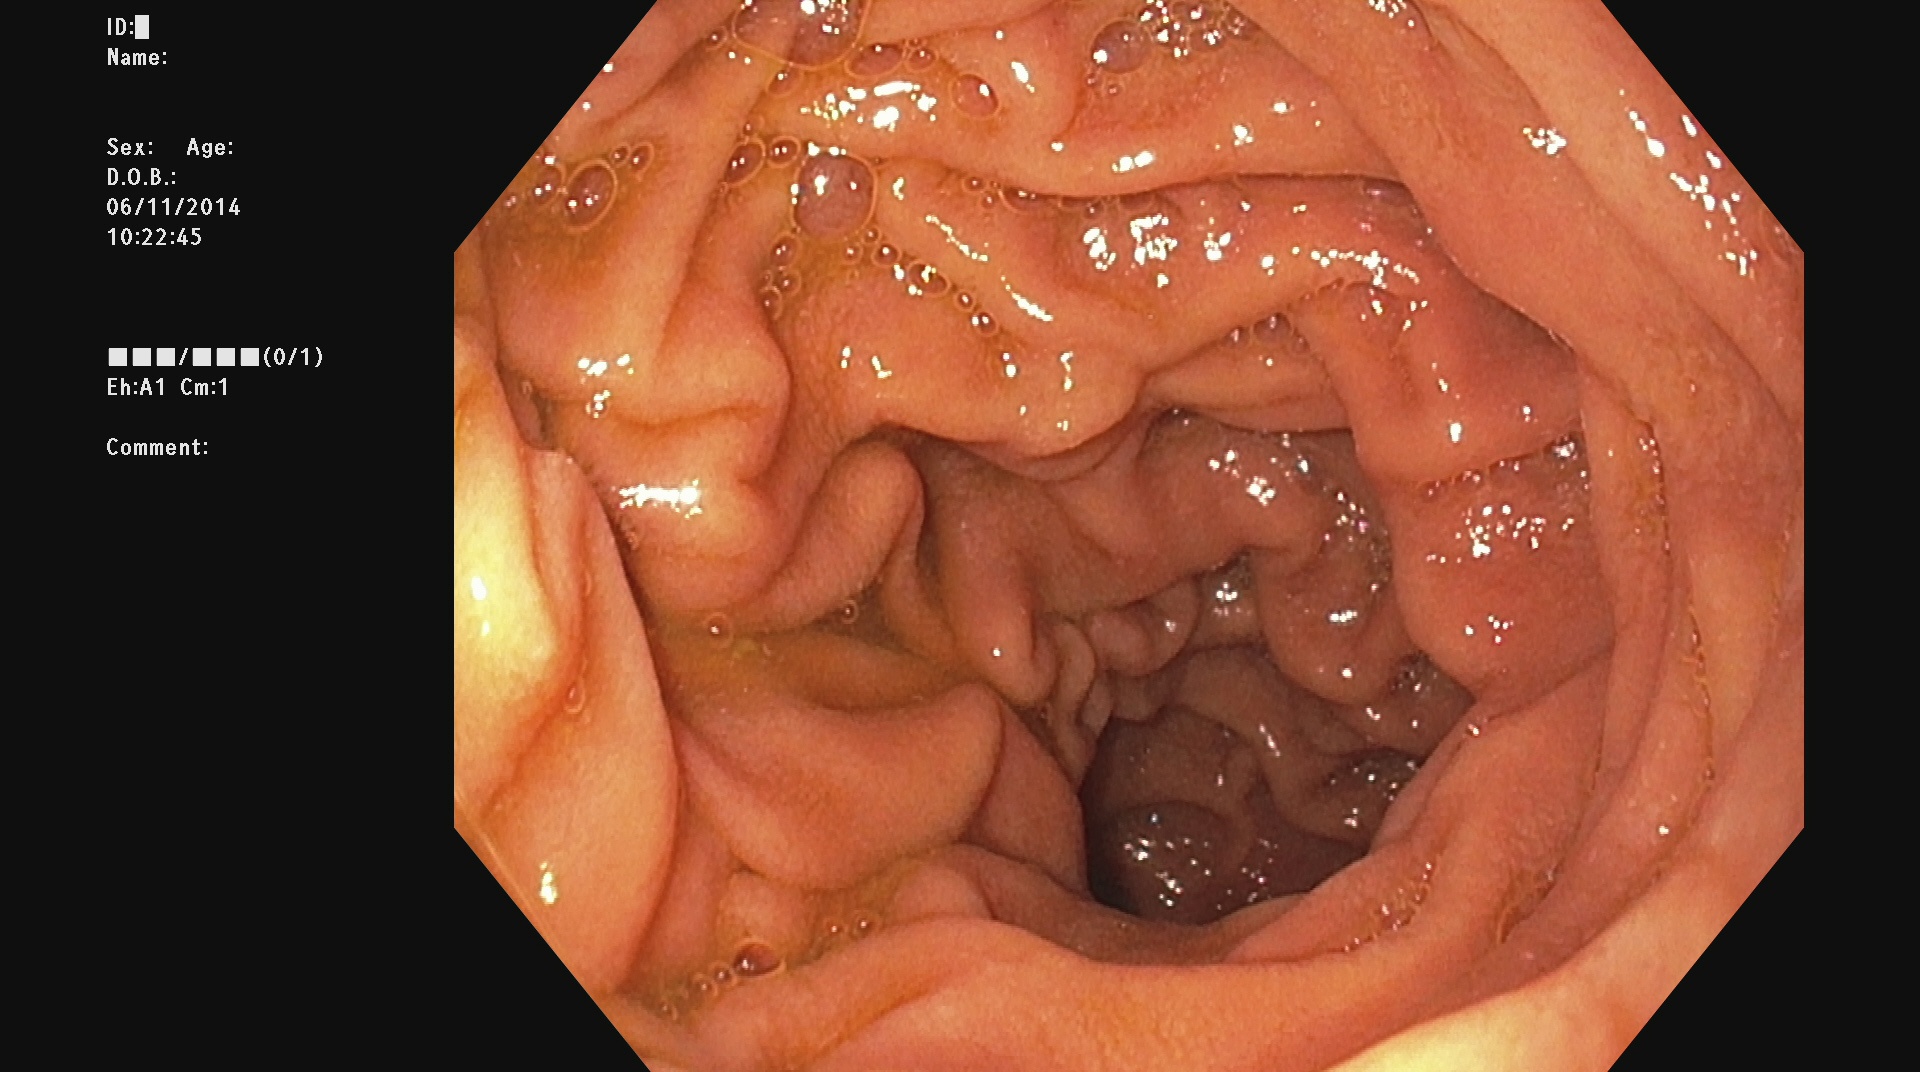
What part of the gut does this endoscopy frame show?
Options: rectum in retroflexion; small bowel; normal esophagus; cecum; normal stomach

small bowel